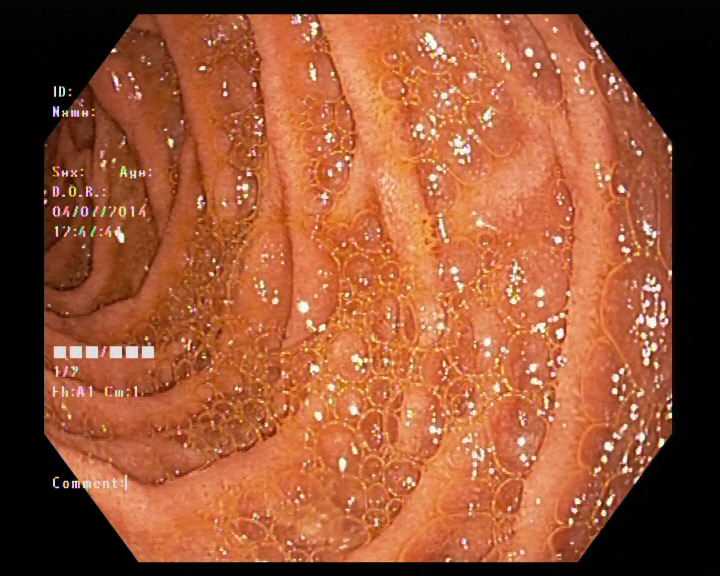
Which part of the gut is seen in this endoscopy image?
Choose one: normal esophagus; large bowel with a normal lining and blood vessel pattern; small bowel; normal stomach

small bowel